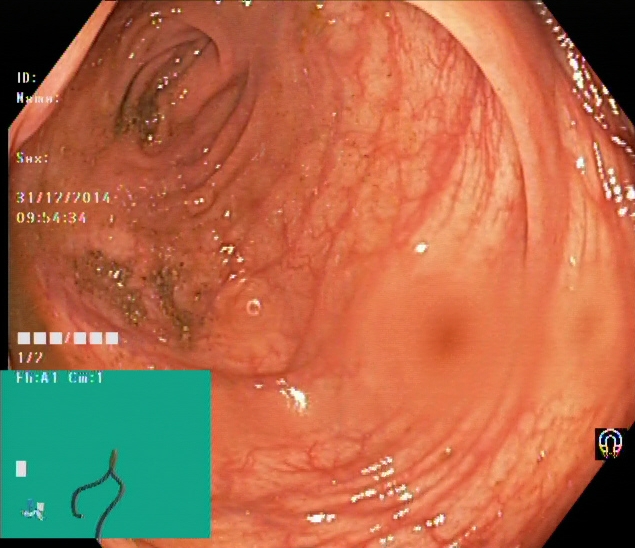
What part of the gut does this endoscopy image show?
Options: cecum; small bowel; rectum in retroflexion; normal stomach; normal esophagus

cecum